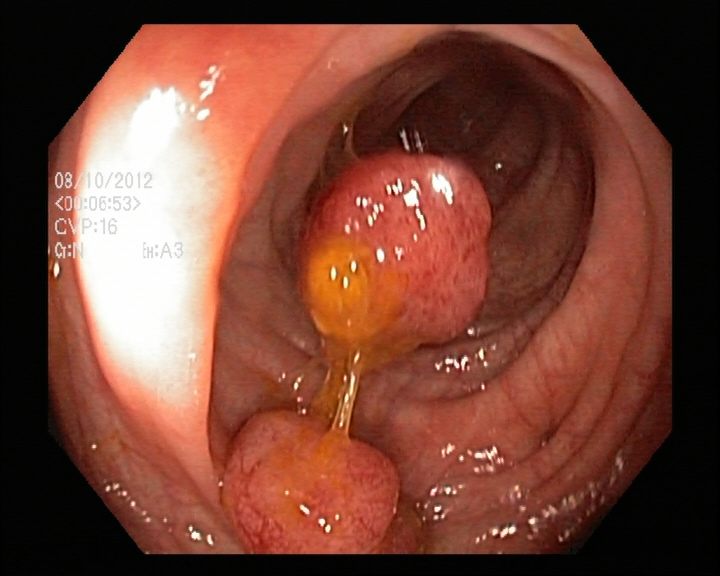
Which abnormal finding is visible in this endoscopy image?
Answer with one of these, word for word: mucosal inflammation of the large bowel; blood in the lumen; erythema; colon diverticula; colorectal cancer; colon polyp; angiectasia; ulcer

colon polyp